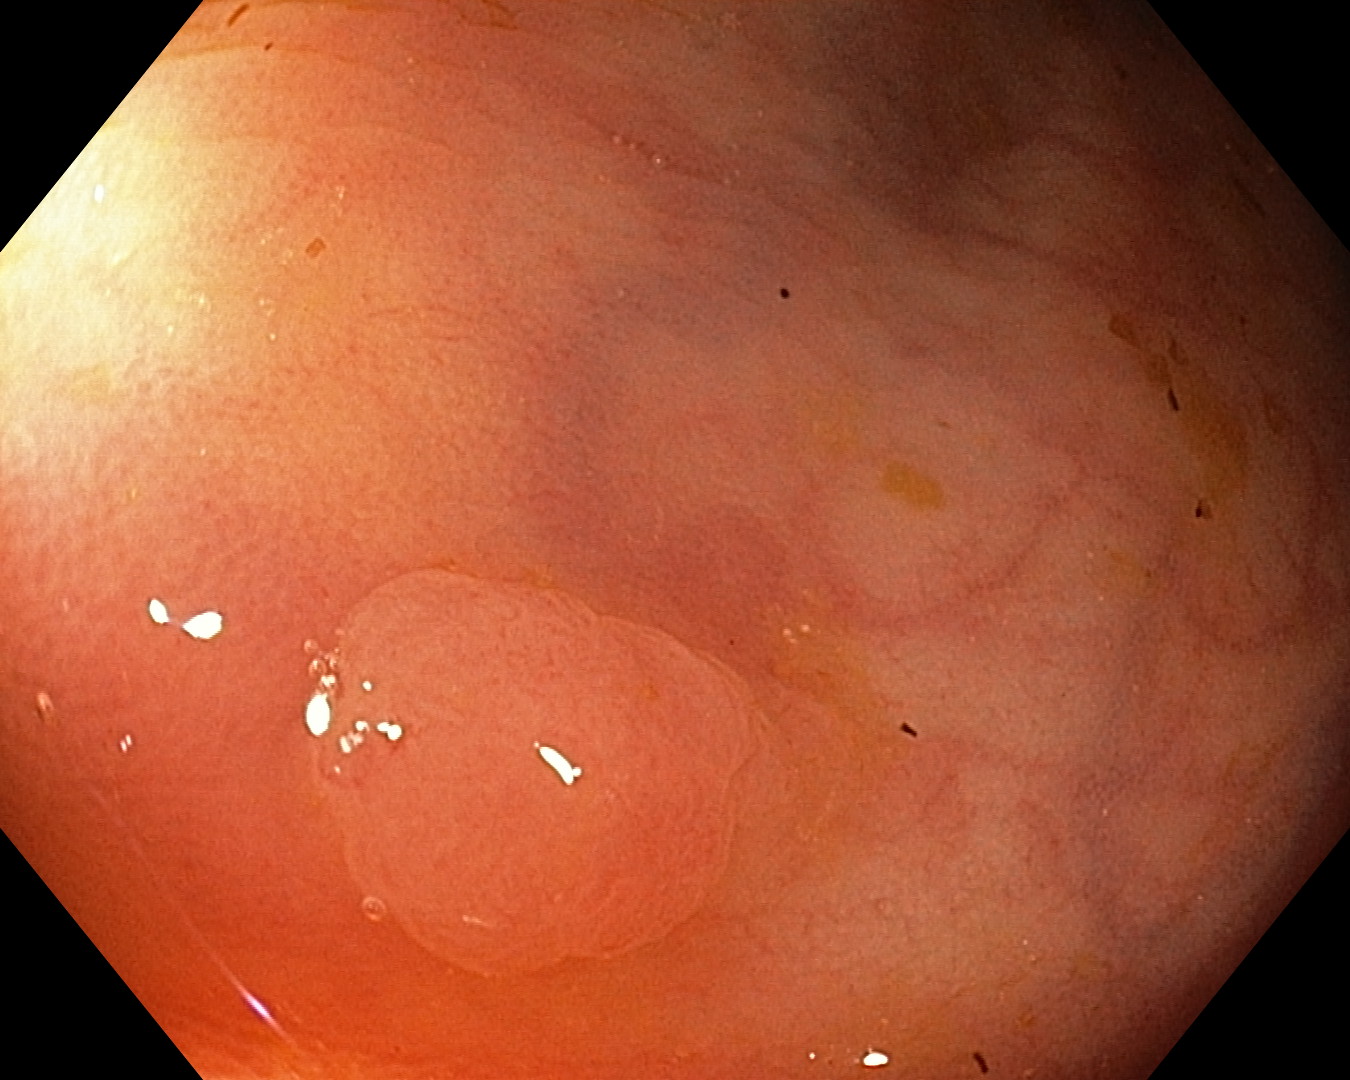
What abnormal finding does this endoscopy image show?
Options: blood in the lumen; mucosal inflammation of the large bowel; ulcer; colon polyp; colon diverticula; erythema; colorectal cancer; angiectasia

colon polyp